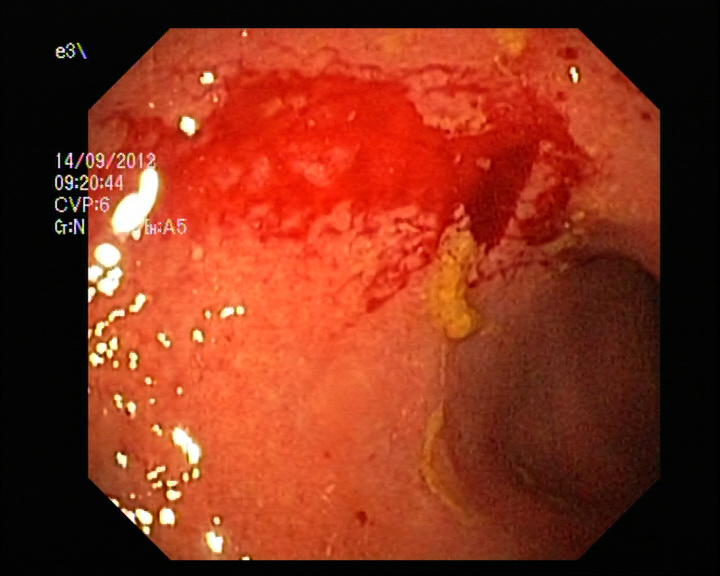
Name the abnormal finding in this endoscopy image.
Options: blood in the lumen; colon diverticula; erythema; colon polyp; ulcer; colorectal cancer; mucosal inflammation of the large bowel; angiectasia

blood in the lumen